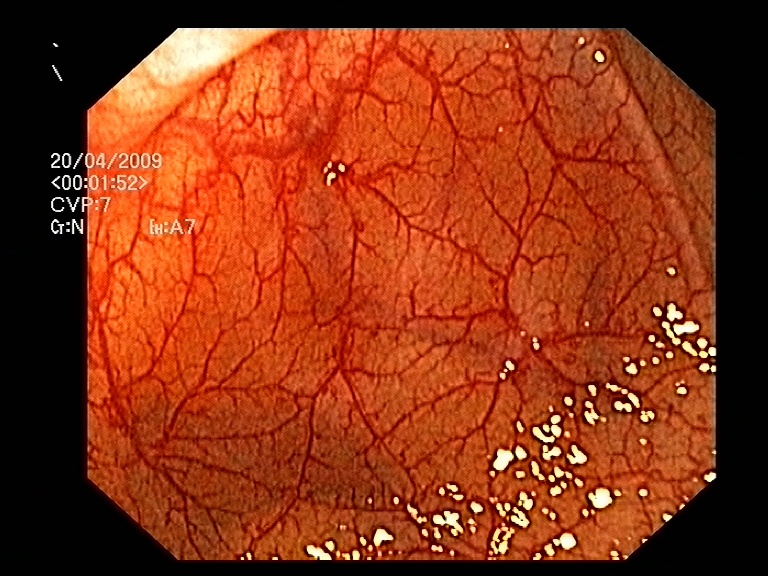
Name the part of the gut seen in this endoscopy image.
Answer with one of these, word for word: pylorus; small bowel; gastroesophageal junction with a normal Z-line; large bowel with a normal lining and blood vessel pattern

large bowel with a normal lining and blood vessel pattern